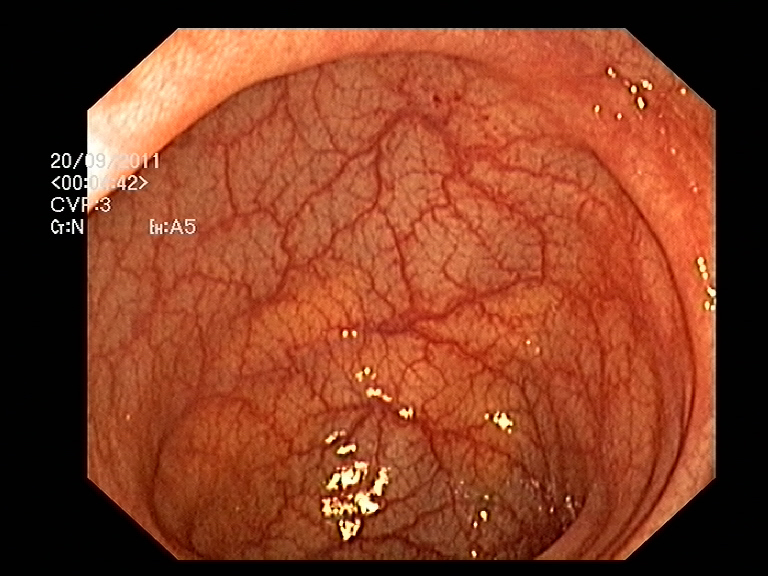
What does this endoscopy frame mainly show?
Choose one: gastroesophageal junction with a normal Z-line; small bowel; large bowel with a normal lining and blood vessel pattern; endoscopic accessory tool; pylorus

large bowel with a normal lining and blood vessel pattern